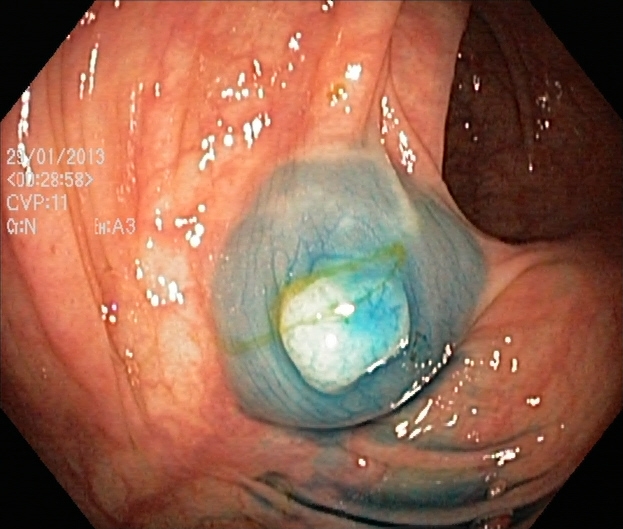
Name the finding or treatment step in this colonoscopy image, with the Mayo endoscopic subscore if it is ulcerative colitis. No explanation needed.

dyed and lifted polyp (pre-resection)